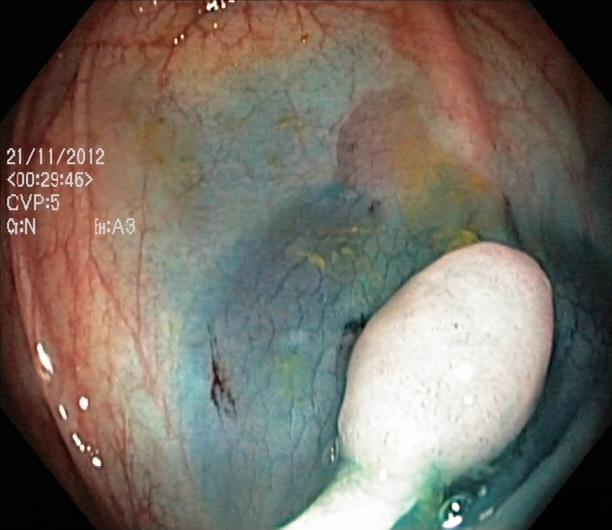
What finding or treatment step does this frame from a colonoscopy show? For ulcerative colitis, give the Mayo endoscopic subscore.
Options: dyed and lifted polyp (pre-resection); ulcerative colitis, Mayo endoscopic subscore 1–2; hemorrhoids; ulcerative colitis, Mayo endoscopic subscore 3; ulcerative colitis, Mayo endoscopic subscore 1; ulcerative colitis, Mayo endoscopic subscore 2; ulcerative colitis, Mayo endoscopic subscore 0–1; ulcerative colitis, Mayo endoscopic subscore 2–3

dyed and lifted polyp (pre-resection)